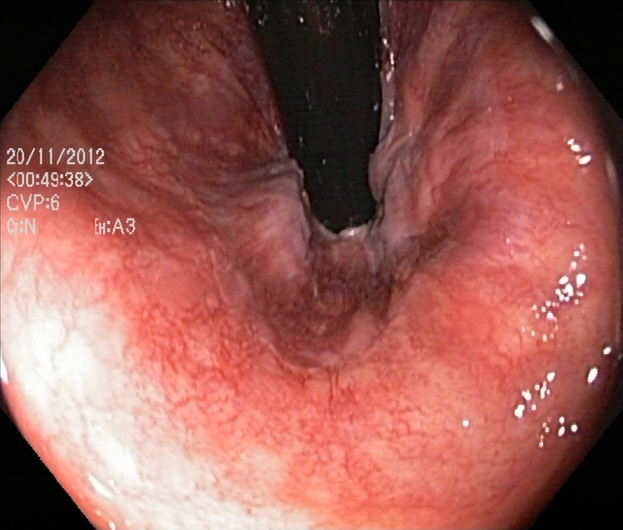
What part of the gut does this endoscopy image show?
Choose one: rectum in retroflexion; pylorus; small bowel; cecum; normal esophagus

rectum in retroflexion